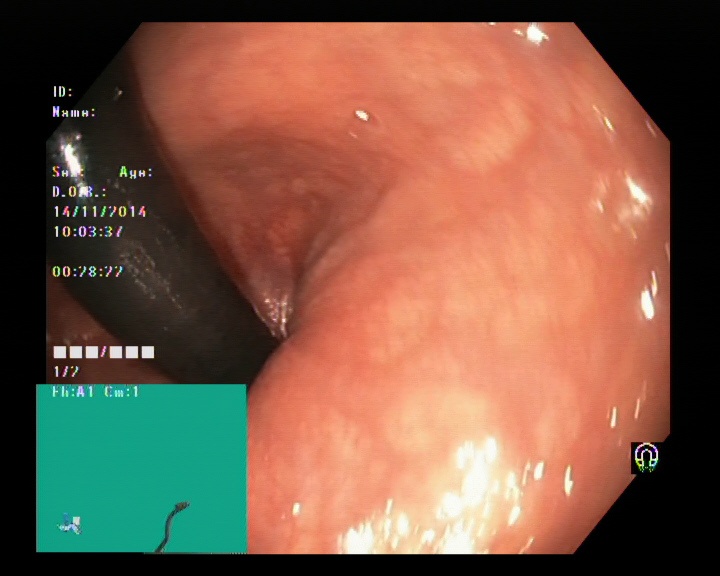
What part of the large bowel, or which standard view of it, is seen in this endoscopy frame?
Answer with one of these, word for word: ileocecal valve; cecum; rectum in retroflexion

rectum in retroflexion